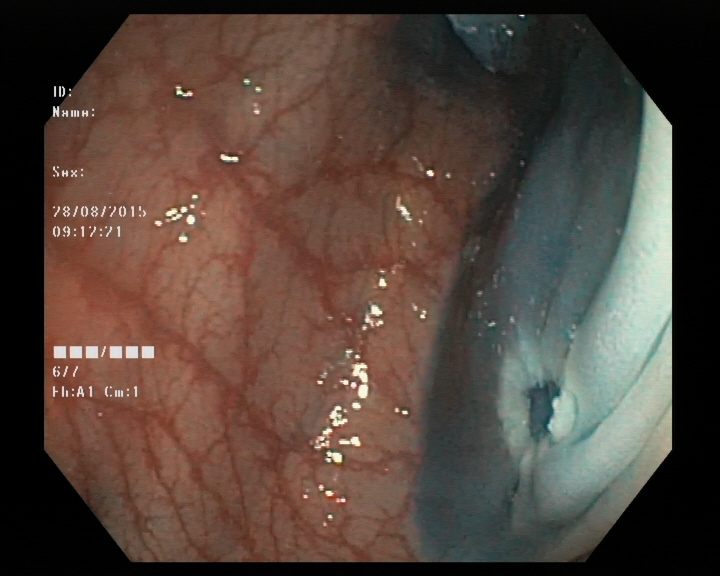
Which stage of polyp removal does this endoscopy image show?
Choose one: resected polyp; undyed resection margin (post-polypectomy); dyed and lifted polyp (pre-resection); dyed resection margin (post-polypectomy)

dyed resection margin (post-polypectomy)